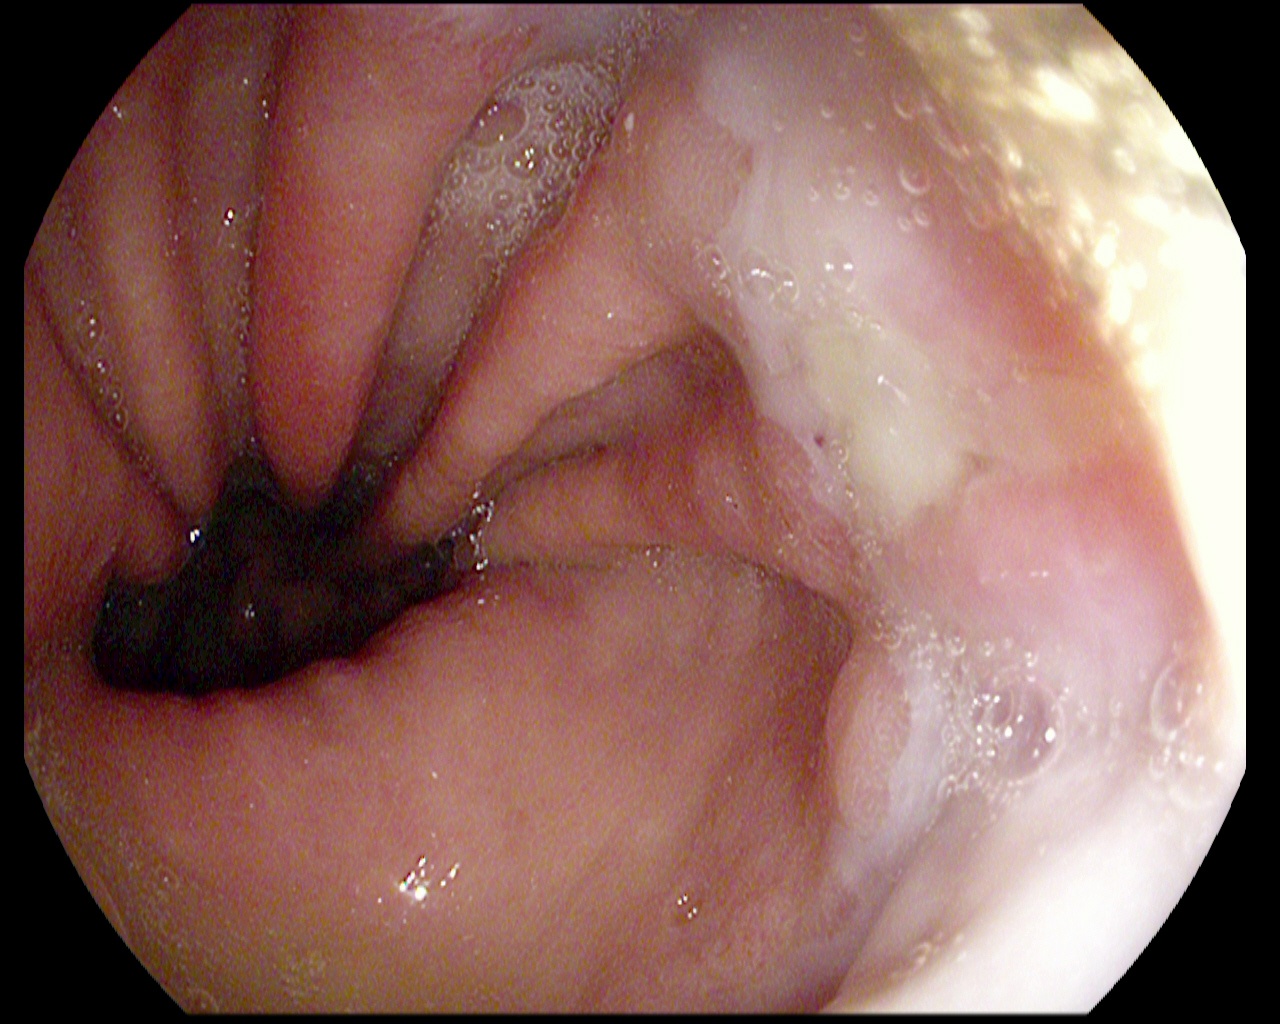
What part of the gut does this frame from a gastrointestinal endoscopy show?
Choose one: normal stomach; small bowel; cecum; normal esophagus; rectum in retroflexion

normal stomach